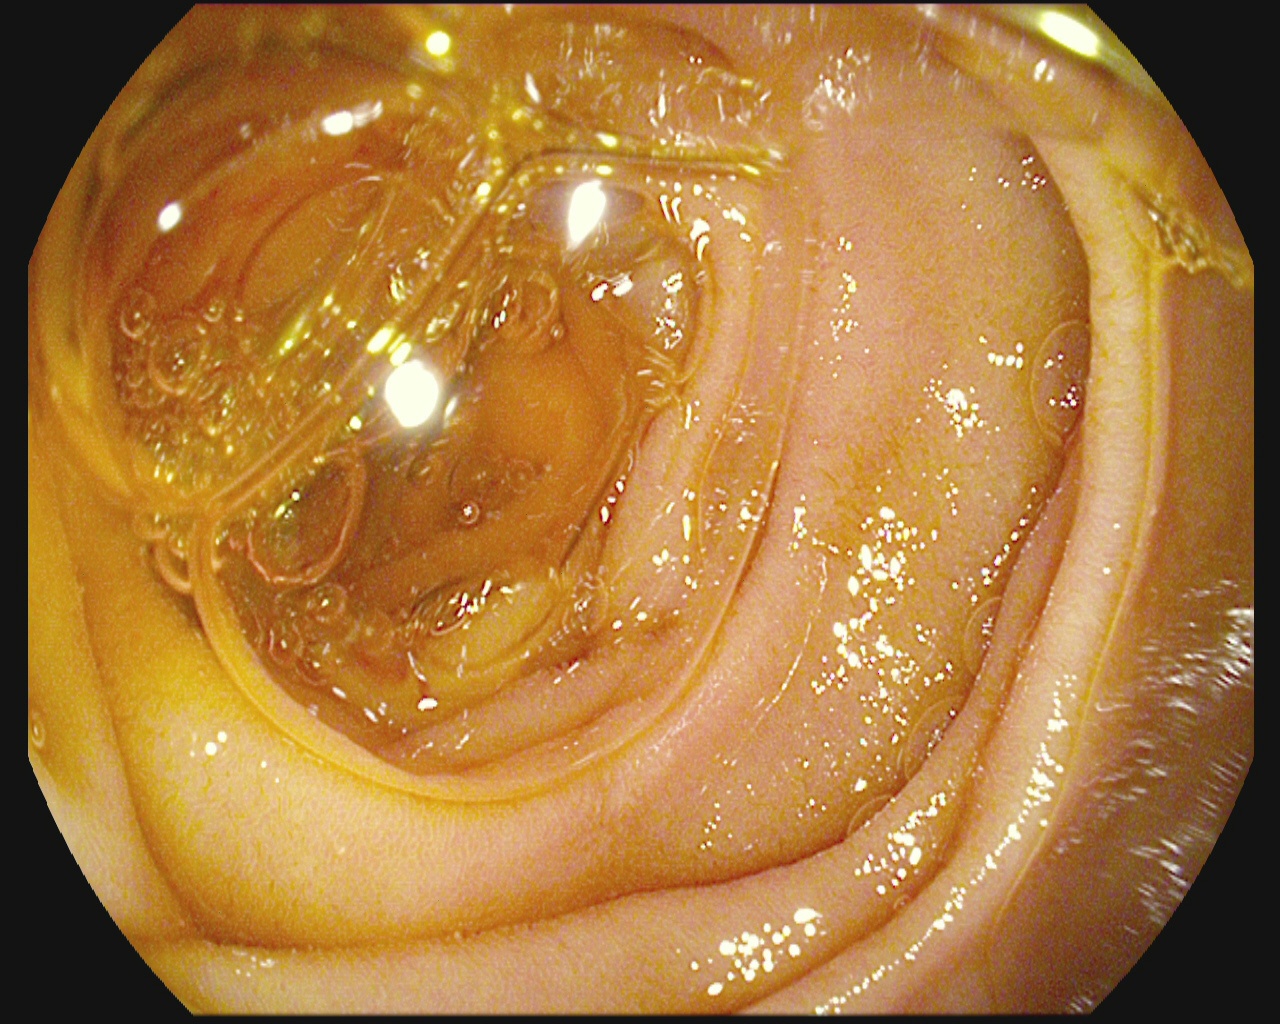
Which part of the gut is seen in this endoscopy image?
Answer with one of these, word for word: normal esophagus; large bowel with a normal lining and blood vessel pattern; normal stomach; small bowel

small bowel